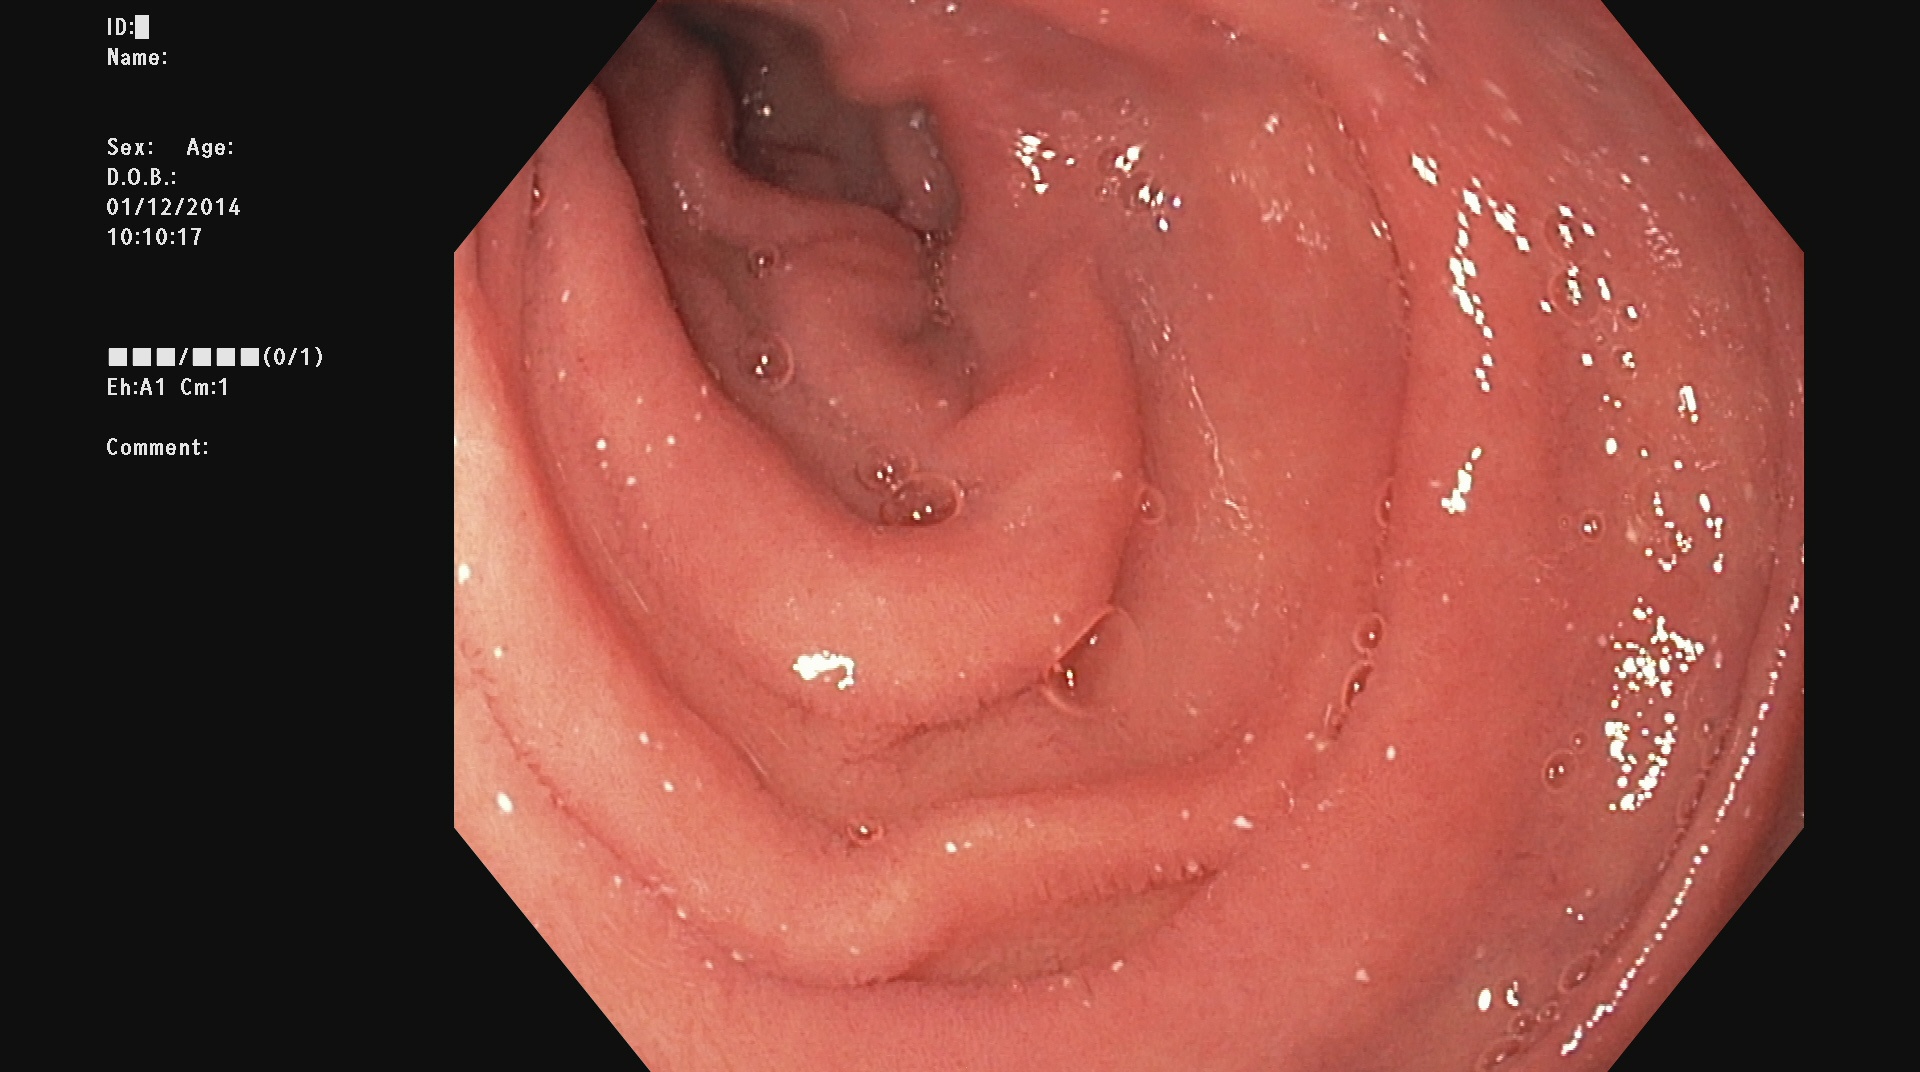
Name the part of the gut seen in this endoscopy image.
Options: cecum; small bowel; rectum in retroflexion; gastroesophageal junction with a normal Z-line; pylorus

small bowel